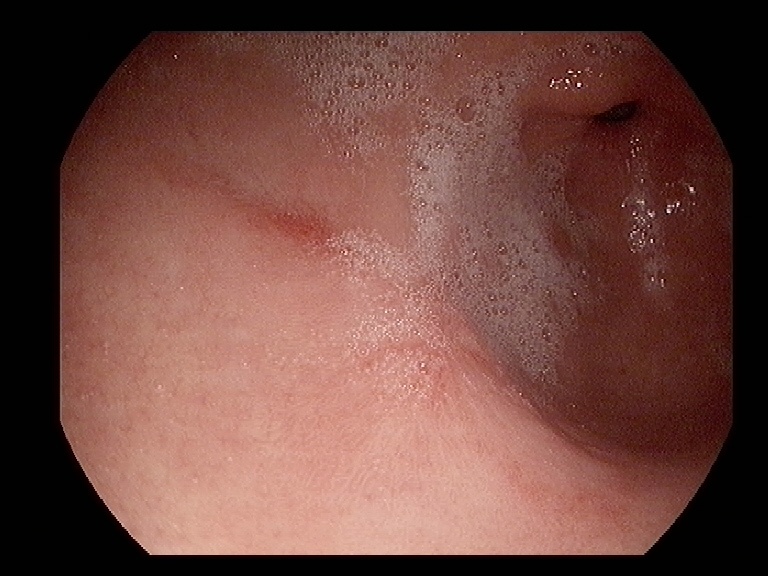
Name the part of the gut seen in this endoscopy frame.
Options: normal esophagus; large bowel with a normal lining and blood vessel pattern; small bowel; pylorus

pylorus